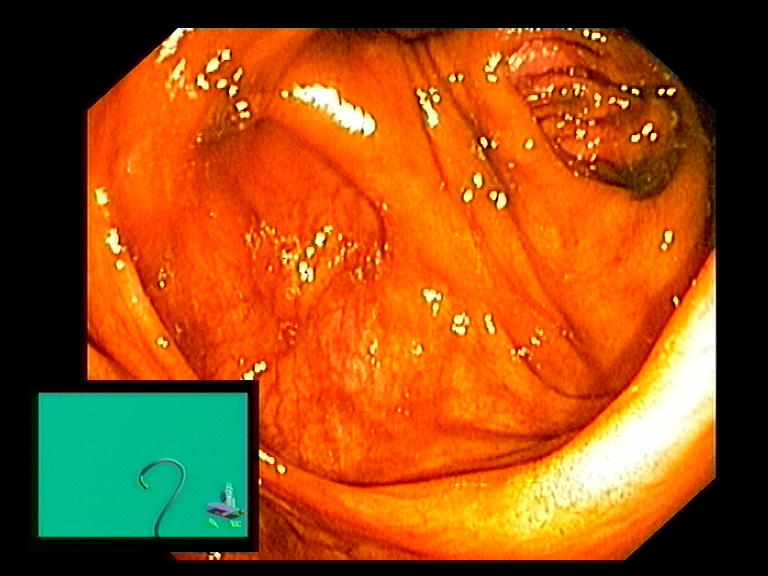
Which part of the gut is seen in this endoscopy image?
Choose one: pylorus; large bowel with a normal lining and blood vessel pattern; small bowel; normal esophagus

large bowel with a normal lining and blood vessel pattern